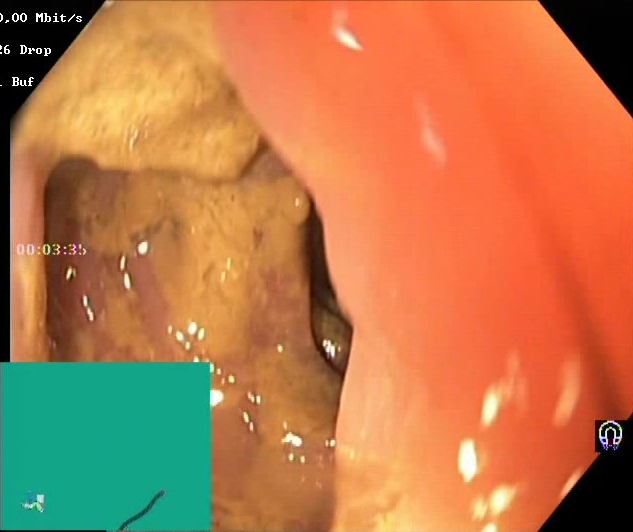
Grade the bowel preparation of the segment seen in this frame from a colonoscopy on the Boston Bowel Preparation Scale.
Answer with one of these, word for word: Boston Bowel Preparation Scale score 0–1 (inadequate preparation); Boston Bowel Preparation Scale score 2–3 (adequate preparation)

Boston Bowel Preparation Scale score 0–1 (inadequate preparation)